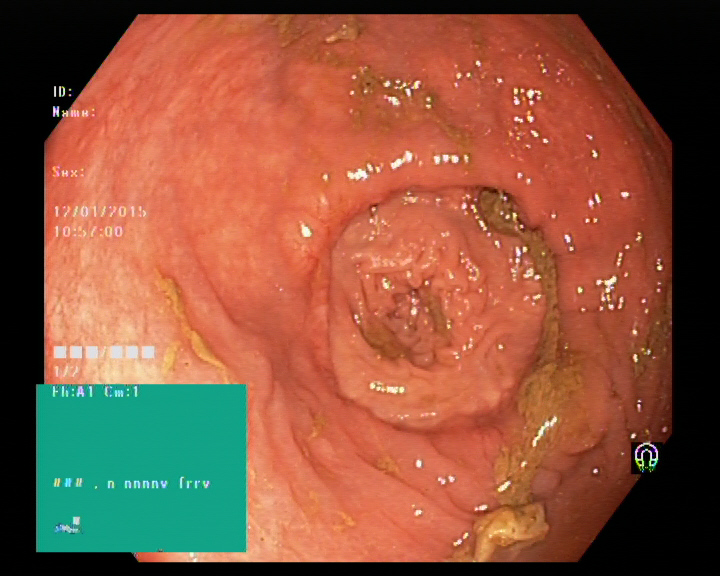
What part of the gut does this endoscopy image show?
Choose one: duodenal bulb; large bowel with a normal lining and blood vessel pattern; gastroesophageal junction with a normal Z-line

large bowel with a normal lining and blood vessel pattern